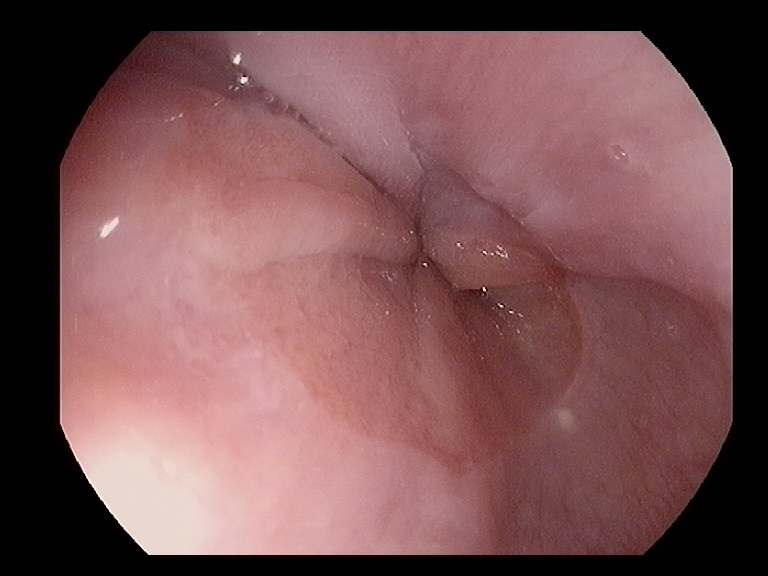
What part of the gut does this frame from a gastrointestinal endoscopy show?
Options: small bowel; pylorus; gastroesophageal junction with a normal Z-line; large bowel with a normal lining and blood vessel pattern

gastroesophageal junction with a normal Z-line